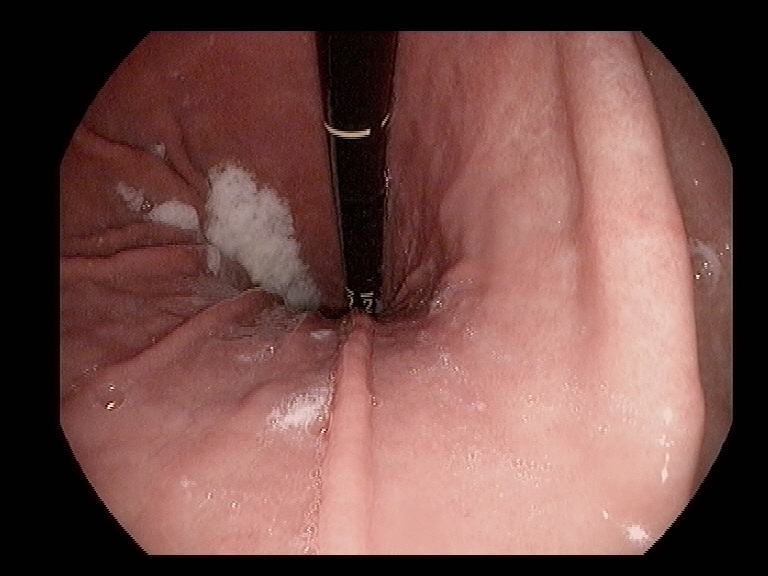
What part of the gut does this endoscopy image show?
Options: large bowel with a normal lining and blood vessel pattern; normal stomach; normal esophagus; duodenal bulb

normal stomach